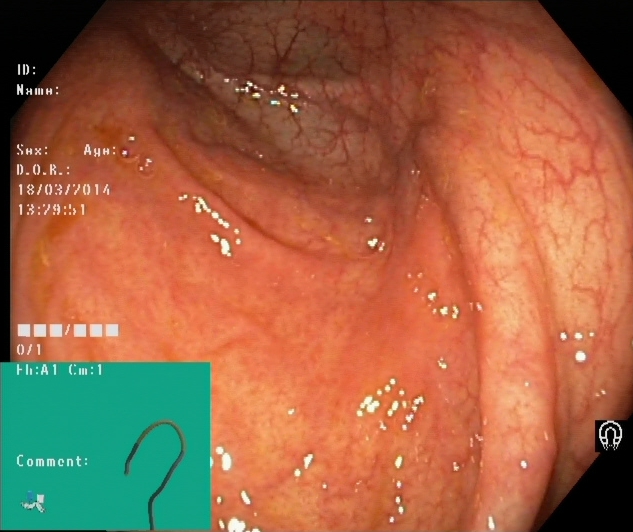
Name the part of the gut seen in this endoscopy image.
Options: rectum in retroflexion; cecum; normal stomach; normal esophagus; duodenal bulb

cecum